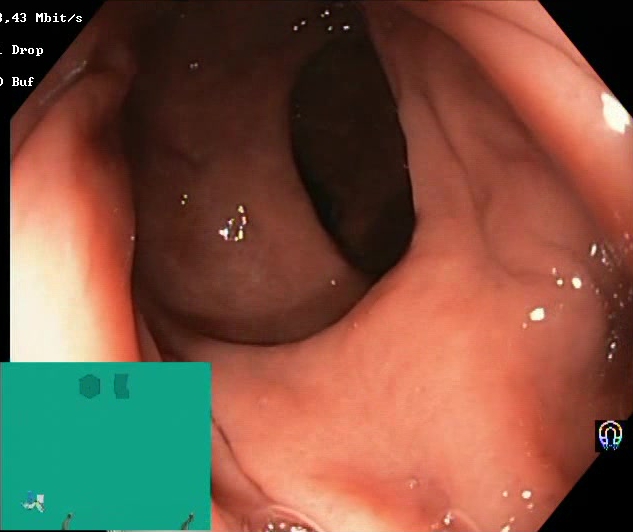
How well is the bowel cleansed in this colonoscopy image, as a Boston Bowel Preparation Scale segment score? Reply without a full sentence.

Boston Bowel Preparation Scale score 2–3 (adequate preparation)